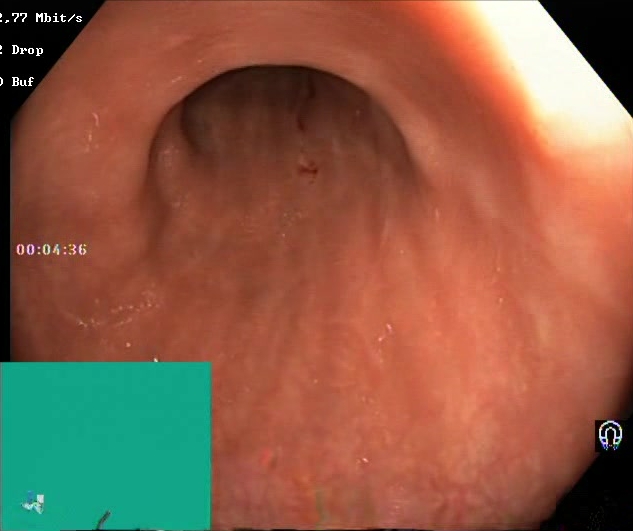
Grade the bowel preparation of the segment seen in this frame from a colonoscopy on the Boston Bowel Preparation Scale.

Boston Bowel Preparation Scale score 2–3 (adequate preparation)